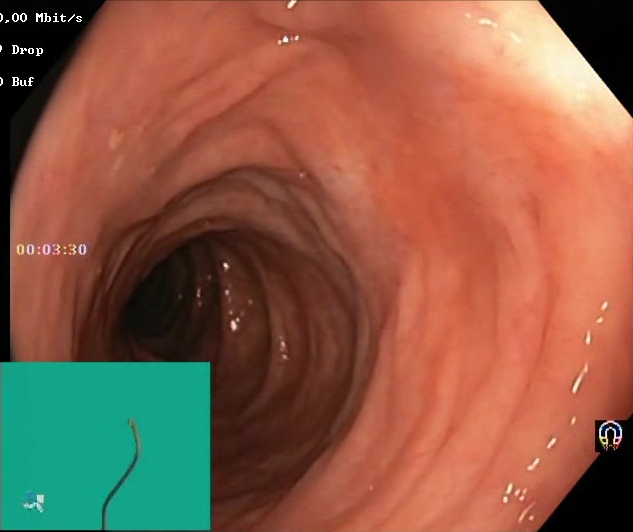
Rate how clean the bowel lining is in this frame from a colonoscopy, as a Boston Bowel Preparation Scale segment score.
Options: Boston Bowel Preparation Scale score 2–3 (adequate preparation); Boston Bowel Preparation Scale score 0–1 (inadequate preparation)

Boston Bowel Preparation Scale score 2–3 (adequate preparation)